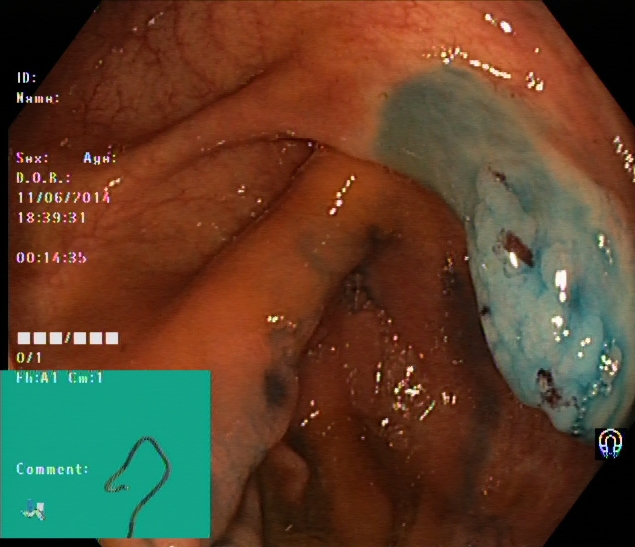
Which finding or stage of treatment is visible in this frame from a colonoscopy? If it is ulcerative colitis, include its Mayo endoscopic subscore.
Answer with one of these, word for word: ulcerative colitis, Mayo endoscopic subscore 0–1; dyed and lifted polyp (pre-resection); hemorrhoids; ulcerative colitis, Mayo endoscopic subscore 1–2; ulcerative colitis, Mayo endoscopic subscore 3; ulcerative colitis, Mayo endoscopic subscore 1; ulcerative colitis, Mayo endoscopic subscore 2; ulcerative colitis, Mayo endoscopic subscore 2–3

dyed and lifted polyp (pre-resection)